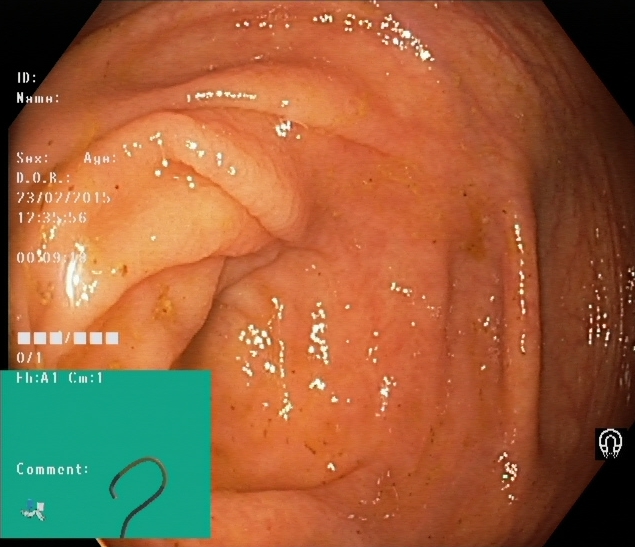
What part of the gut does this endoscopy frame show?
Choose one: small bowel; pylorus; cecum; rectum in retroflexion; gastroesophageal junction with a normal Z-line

cecum